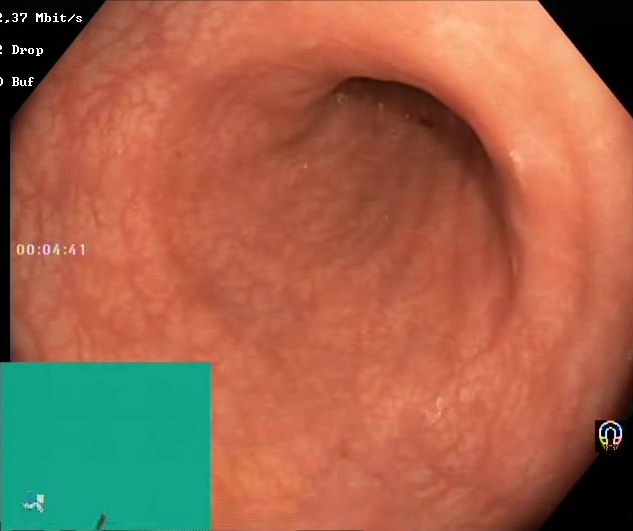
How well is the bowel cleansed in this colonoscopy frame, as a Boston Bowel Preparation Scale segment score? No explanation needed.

Boston Bowel Preparation Scale score 2–3 (adequate preparation)